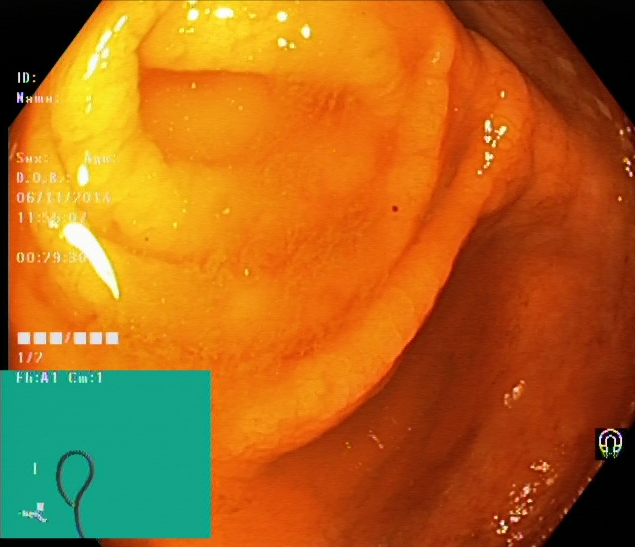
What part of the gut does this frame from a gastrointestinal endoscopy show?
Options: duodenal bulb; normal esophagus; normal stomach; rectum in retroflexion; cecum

cecum